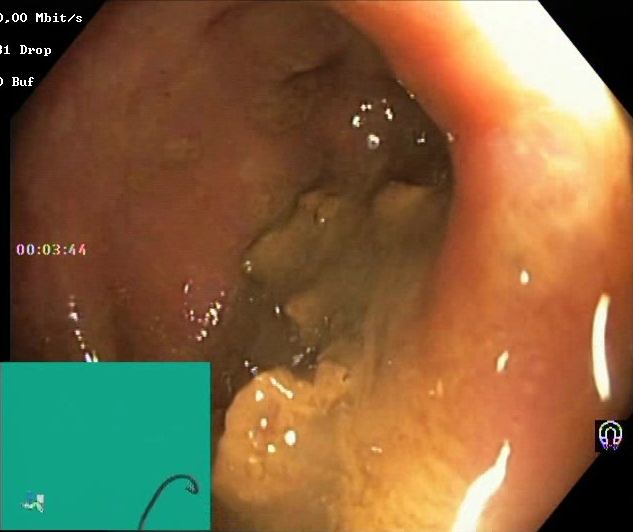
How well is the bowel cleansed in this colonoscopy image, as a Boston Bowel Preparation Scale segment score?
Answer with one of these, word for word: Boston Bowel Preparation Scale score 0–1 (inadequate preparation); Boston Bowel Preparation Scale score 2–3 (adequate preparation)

Boston Bowel Preparation Scale score 0–1 (inadequate preparation)